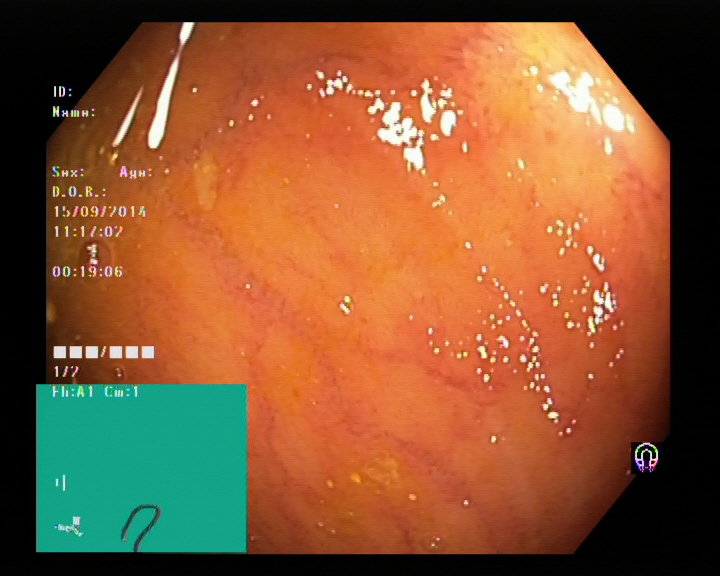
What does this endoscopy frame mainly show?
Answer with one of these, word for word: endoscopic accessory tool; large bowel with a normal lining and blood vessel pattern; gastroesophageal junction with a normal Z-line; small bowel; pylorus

large bowel with a normal lining and blood vessel pattern